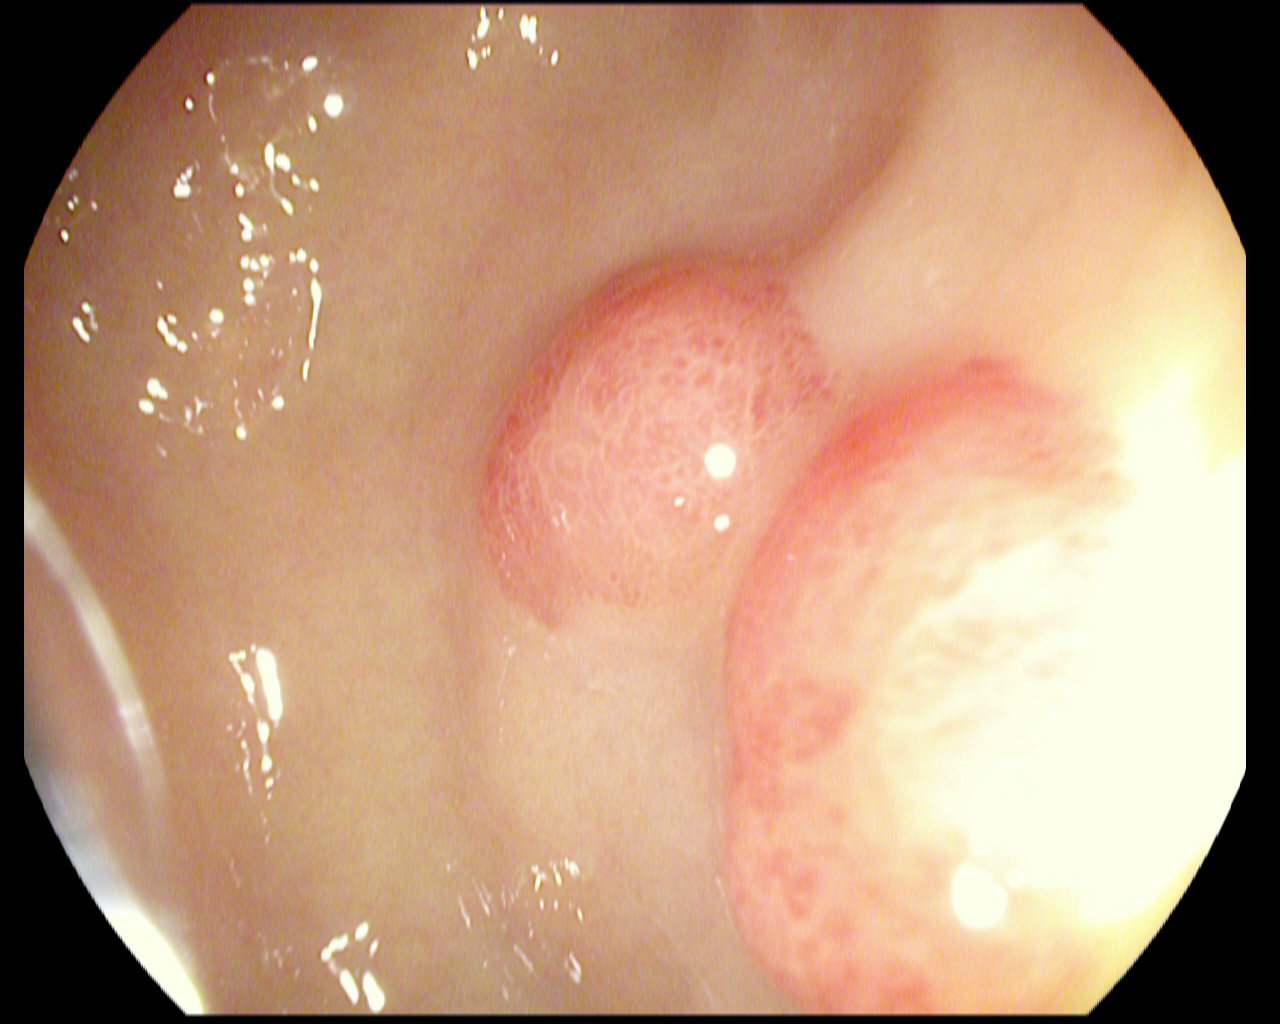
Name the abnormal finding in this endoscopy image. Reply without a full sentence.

gastric polyp